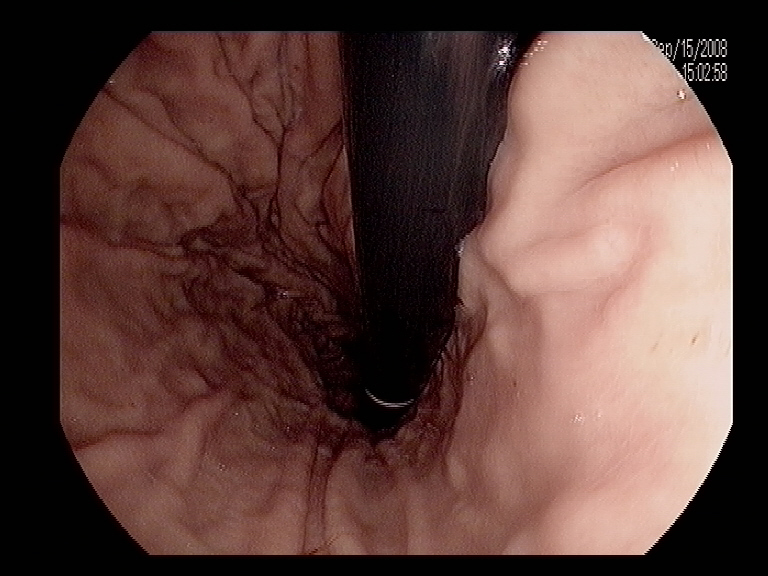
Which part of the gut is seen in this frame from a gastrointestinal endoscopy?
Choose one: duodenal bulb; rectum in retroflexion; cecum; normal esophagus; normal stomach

normal stomach